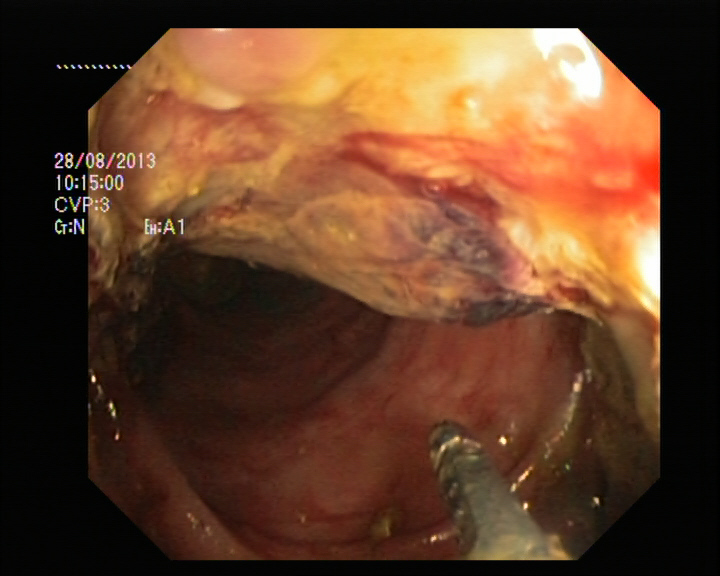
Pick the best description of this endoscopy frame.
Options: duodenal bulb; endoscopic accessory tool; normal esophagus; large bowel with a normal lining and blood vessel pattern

endoscopic accessory tool